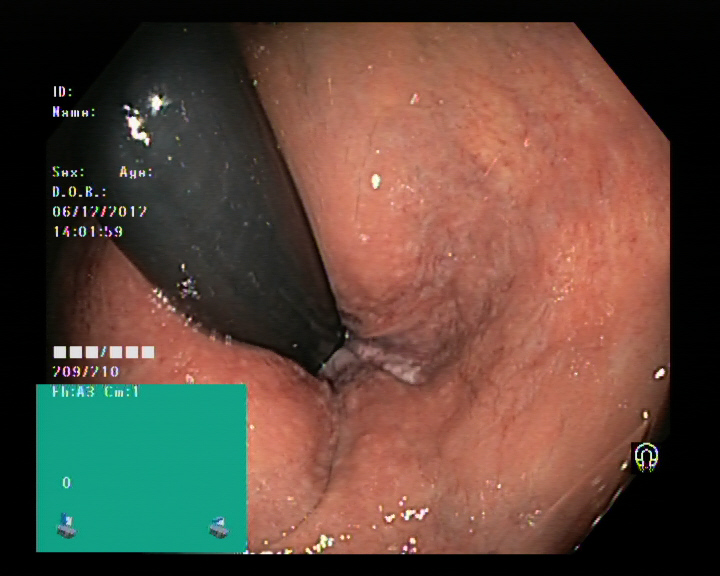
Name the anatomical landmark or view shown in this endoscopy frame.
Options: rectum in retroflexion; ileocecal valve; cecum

rectum in retroflexion